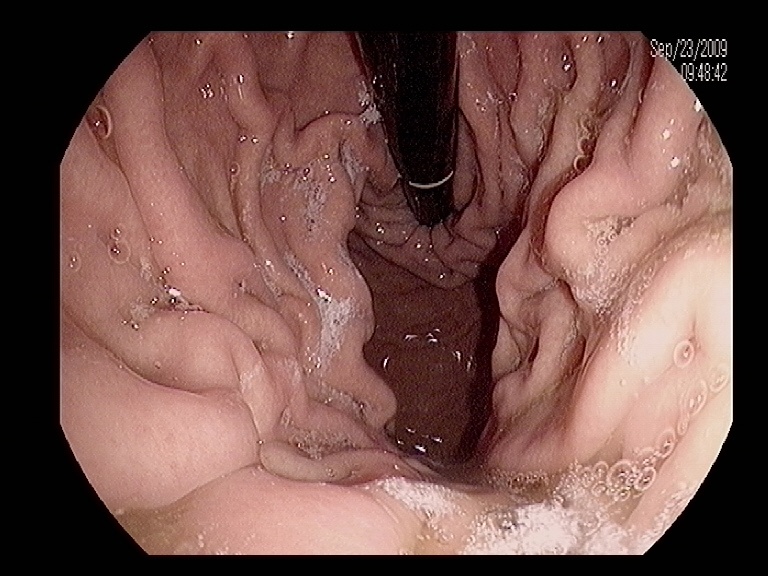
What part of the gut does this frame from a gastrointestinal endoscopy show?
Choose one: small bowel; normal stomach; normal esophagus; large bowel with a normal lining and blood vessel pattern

normal stomach